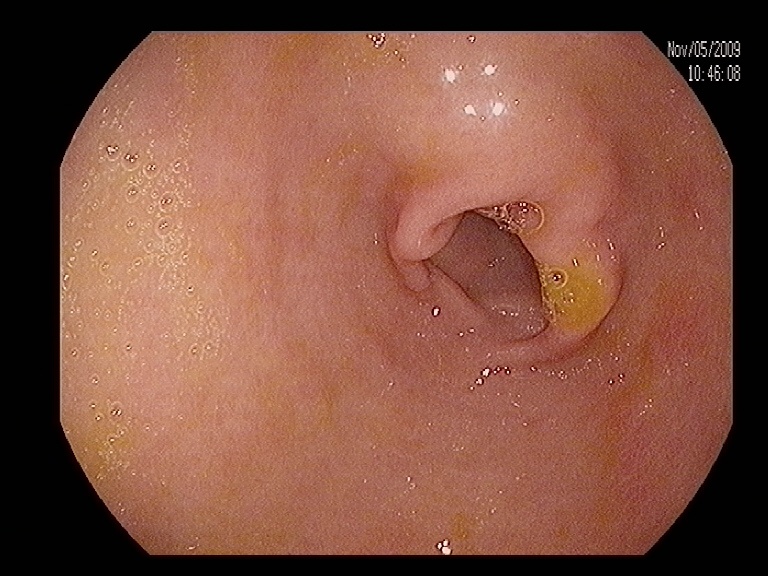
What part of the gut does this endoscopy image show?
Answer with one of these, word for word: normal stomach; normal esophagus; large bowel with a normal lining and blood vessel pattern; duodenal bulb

normal stomach